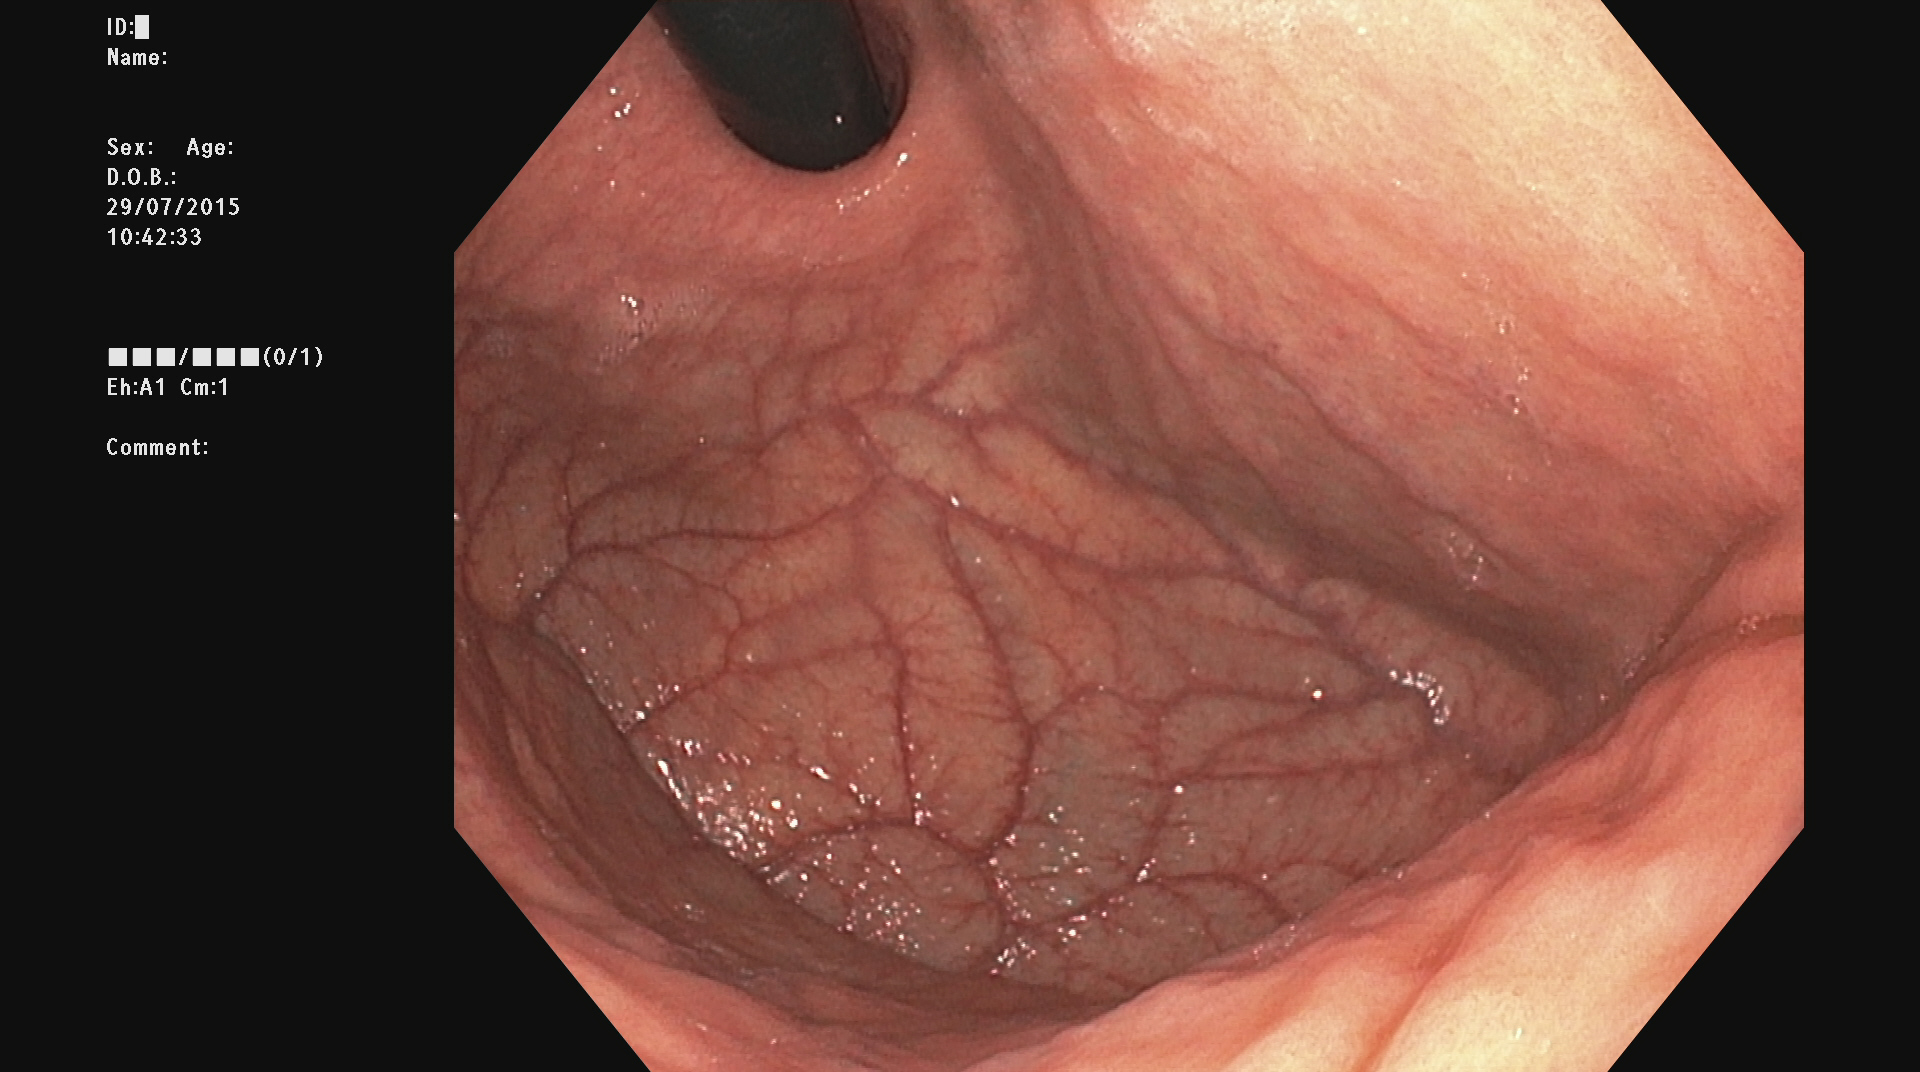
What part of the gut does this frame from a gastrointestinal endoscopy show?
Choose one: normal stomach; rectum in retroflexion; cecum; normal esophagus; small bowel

normal stomach